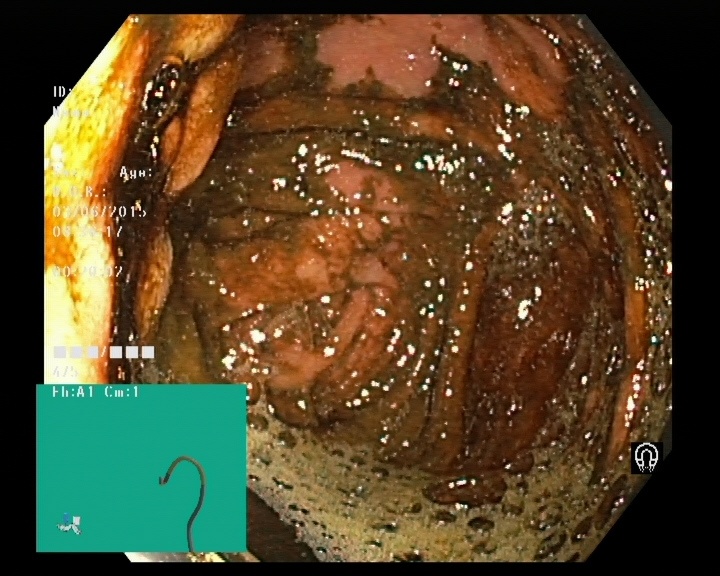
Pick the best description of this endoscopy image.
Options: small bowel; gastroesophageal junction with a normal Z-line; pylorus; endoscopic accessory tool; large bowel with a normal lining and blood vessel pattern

large bowel with a normal lining and blood vessel pattern